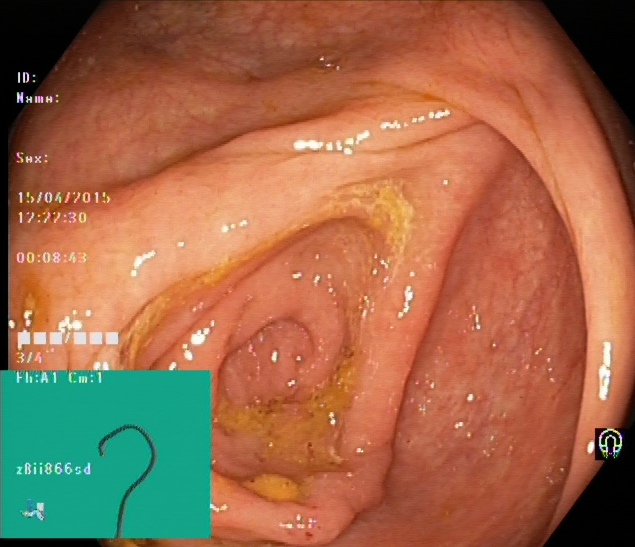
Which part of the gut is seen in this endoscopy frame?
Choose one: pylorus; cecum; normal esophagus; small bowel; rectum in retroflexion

cecum